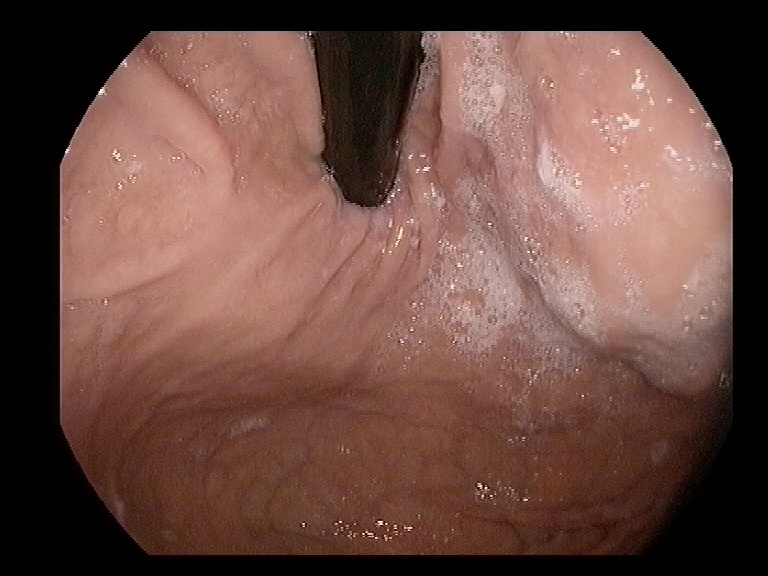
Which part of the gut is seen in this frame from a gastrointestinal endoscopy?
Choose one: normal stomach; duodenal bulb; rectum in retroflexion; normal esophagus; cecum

normal stomach